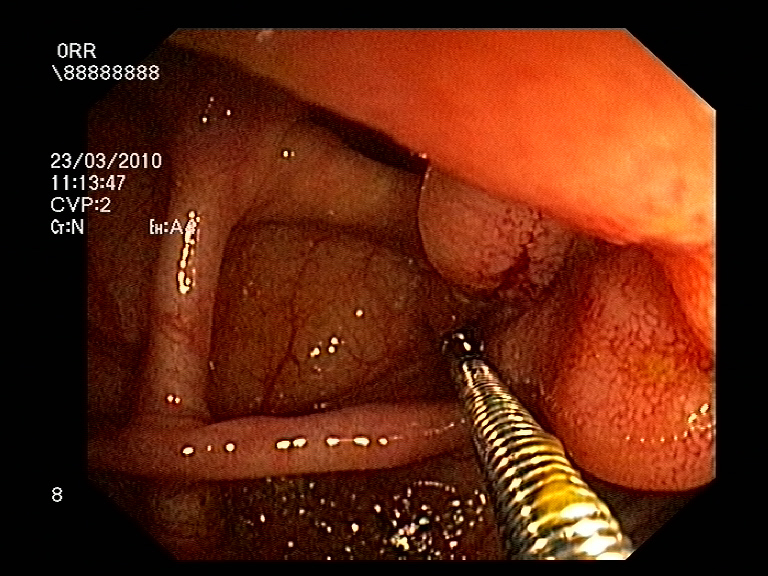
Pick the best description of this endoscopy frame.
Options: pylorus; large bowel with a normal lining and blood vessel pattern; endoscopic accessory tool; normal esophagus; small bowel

endoscopic accessory tool